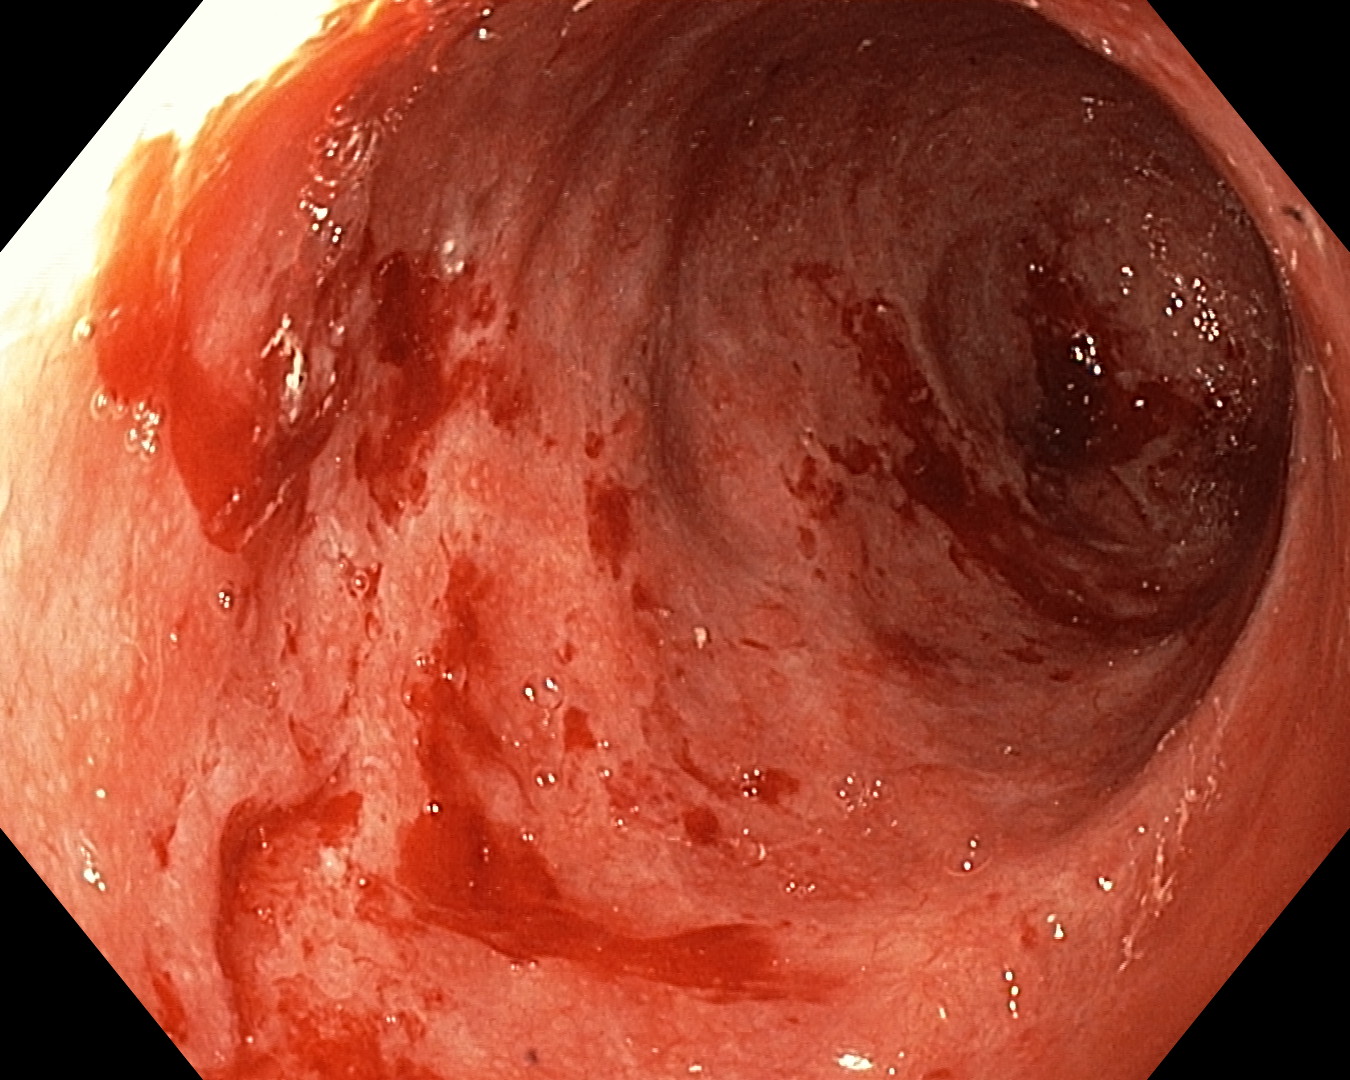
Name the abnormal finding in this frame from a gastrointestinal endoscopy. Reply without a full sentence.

blood in the lumen